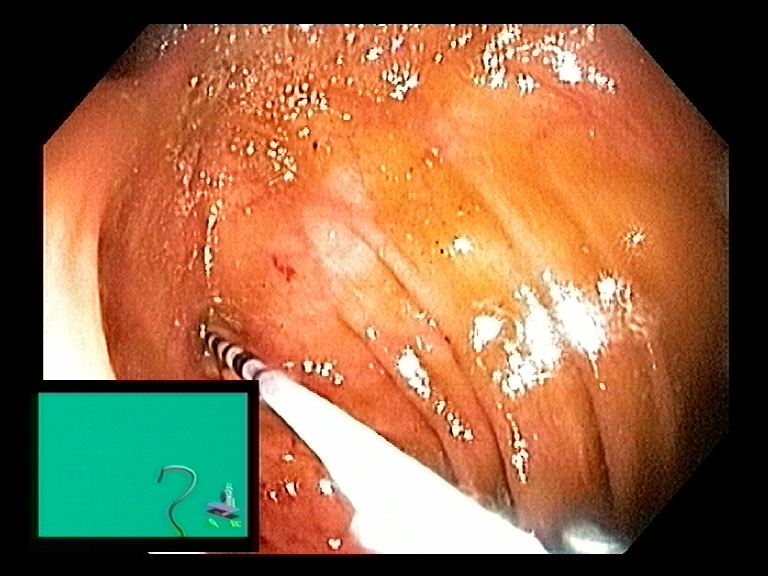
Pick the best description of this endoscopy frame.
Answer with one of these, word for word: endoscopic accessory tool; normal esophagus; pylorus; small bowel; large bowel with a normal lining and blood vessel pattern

endoscopic accessory tool